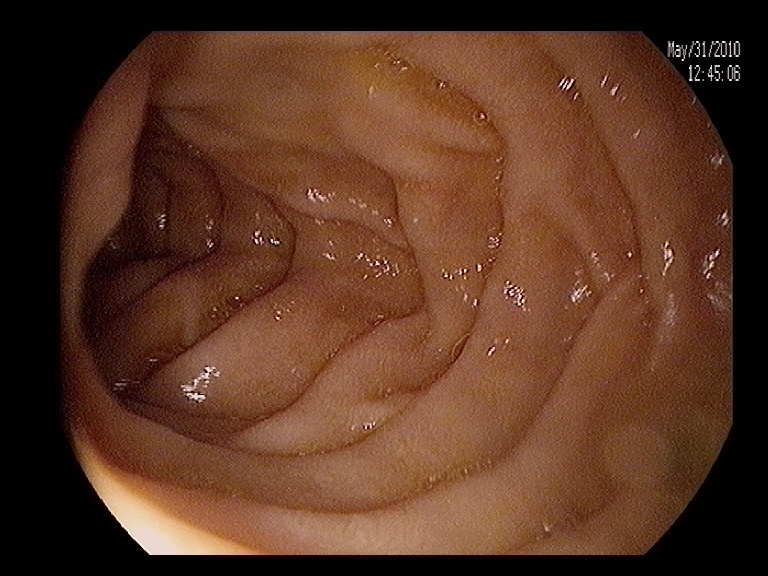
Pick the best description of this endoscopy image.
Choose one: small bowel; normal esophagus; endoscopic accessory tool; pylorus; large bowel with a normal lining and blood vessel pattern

small bowel